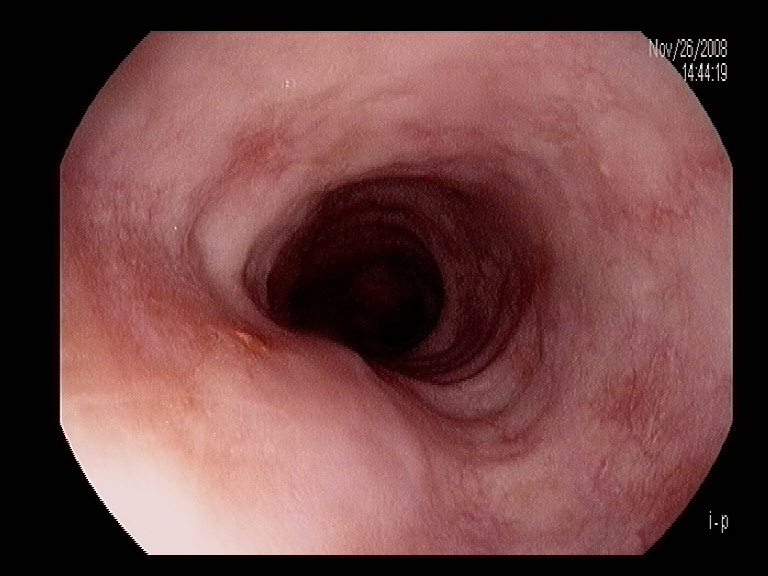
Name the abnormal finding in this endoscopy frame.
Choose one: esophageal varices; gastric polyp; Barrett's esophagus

Barrett's esophagus